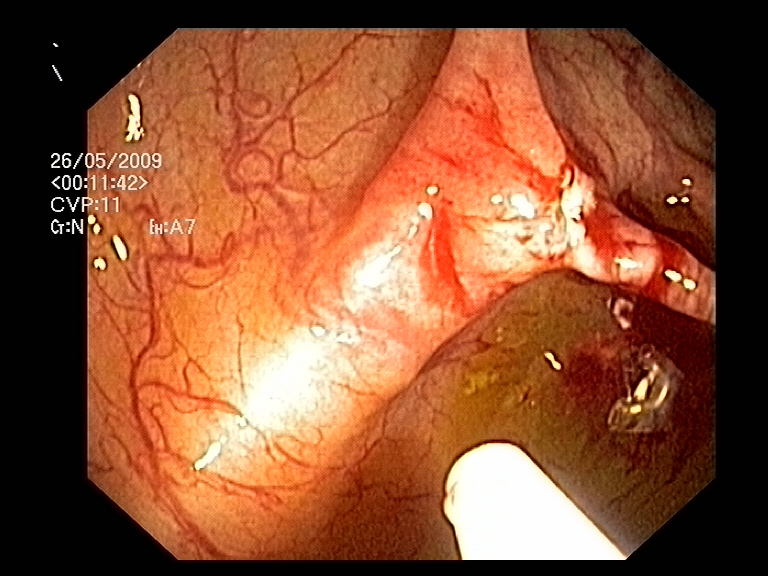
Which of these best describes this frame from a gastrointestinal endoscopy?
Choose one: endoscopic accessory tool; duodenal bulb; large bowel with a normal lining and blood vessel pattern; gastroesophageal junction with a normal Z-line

endoscopic accessory tool